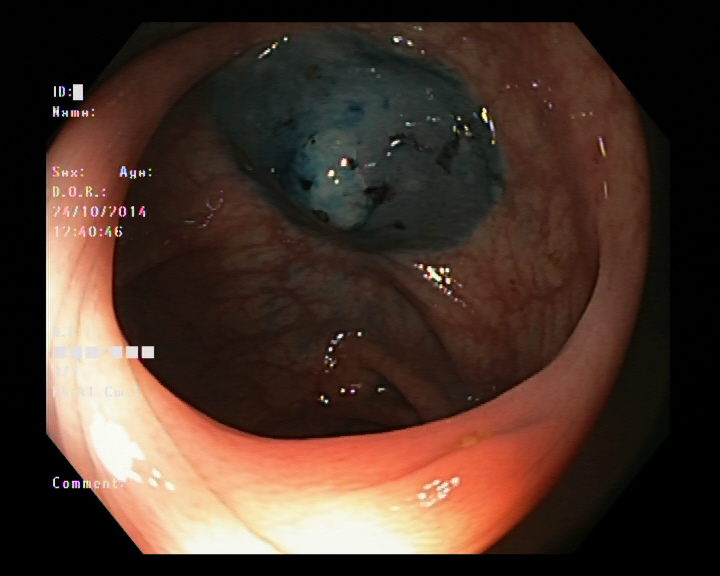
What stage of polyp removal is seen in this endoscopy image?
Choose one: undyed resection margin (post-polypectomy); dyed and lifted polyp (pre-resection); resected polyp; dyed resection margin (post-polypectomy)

dyed and lifted polyp (pre-resection)